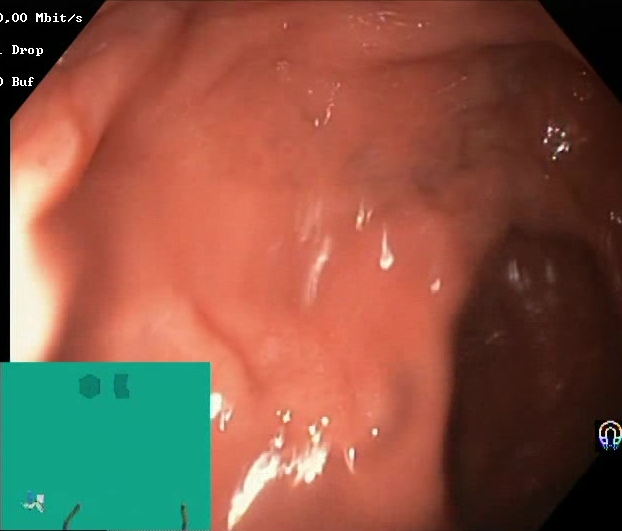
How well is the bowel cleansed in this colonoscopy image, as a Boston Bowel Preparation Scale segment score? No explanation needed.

Boston Bowel Preparation Scale score 2–3 (adequate preparation)